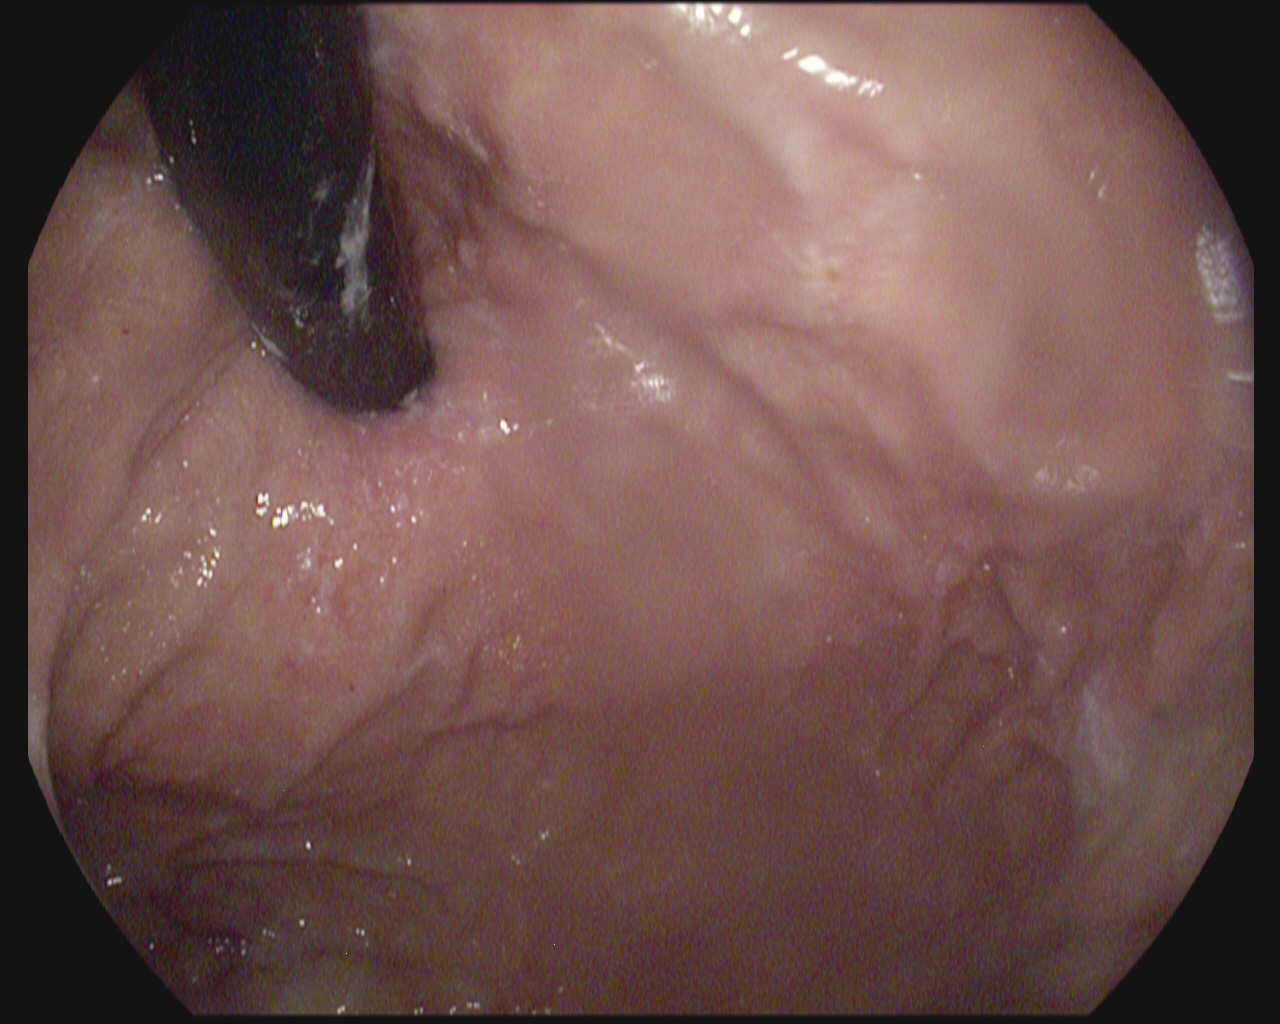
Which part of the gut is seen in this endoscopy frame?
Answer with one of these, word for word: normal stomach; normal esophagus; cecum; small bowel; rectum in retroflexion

normal stomach